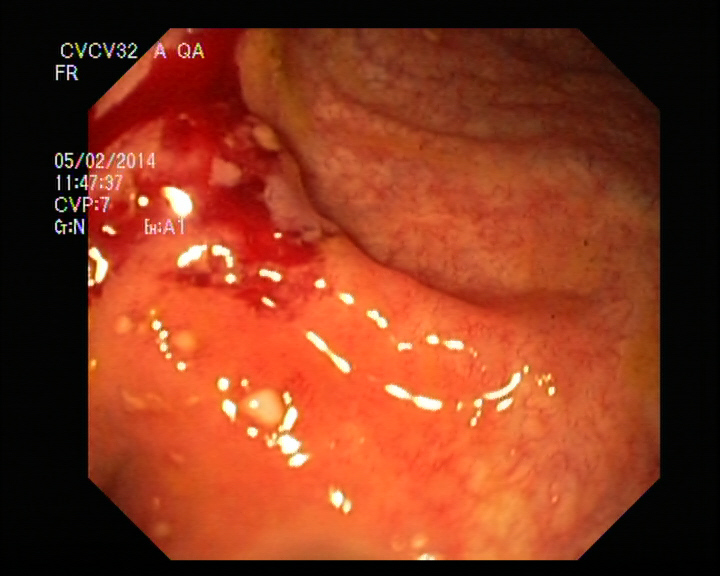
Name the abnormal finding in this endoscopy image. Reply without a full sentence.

blood in the lumen